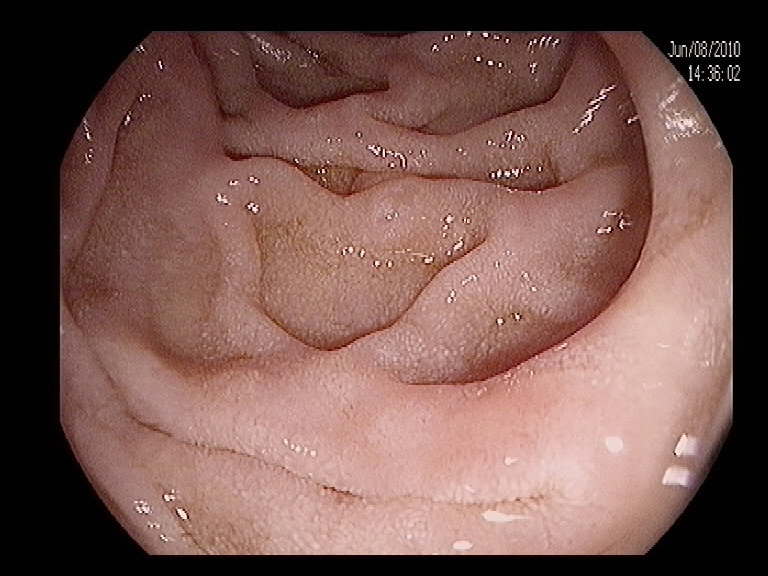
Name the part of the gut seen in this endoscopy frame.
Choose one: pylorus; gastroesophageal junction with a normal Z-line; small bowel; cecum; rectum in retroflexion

small bowel